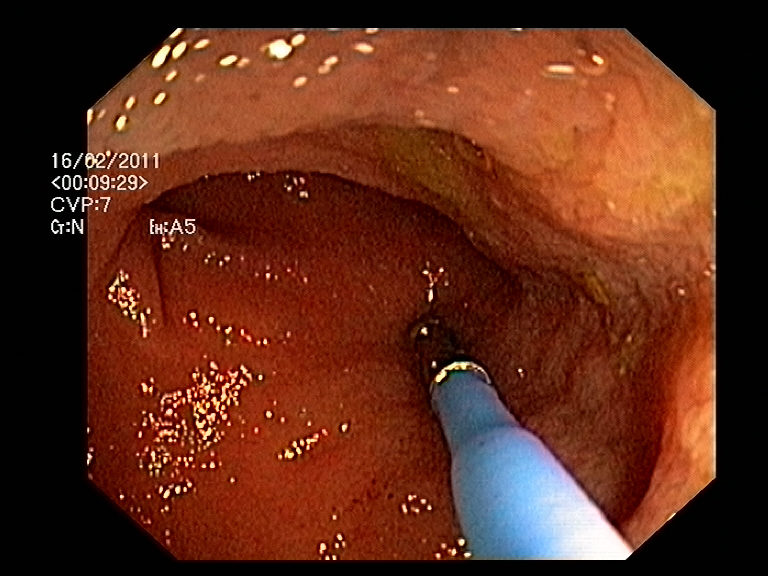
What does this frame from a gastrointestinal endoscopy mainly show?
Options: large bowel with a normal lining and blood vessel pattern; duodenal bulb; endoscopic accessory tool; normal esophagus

endoscopic accessory tool